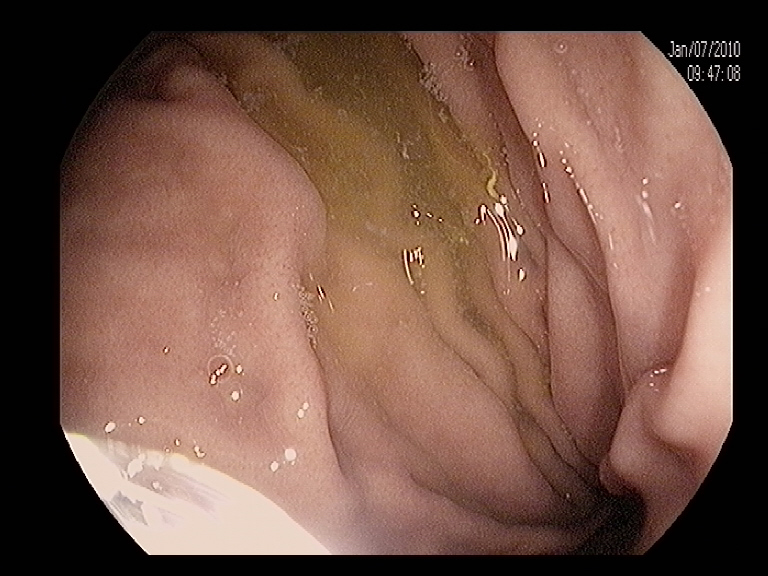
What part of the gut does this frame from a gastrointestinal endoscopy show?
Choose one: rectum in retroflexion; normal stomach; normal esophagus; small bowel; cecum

normal stomach